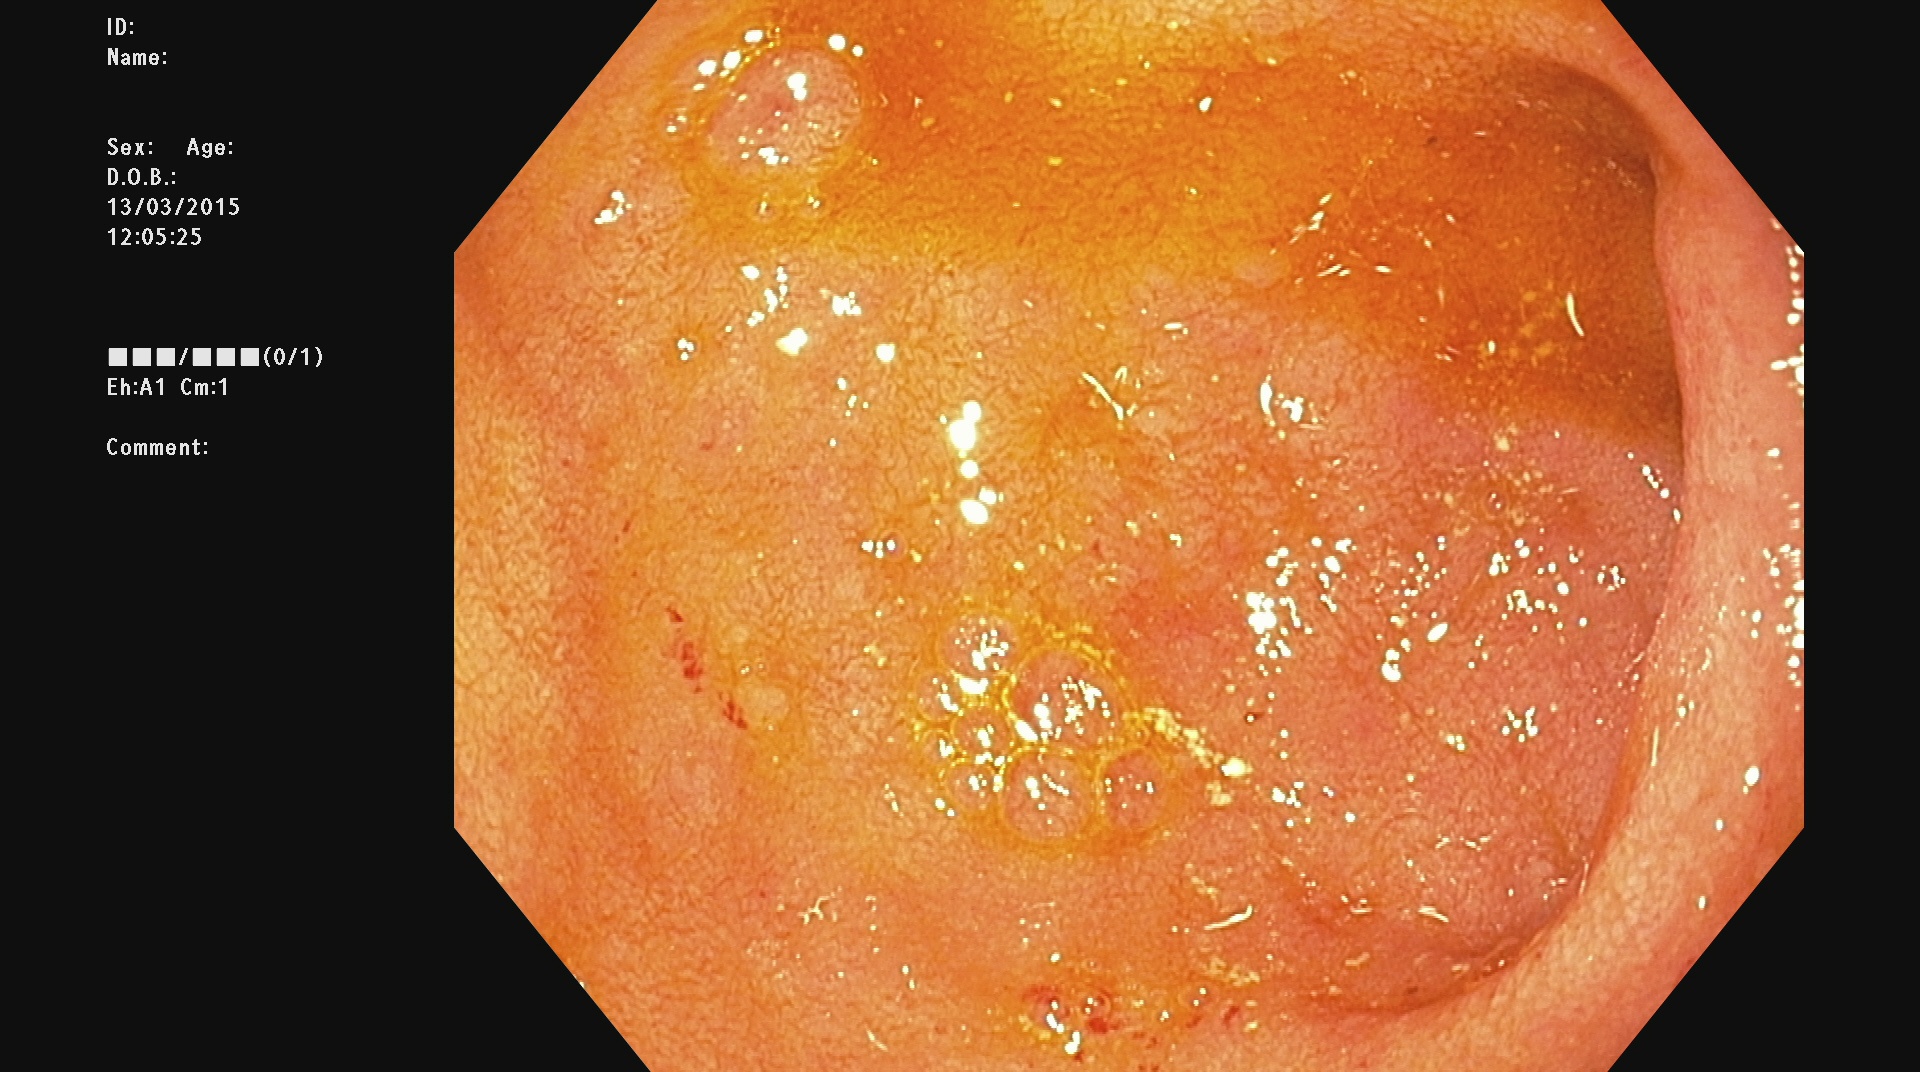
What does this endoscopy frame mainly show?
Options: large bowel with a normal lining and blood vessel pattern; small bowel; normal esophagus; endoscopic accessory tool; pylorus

small bowel